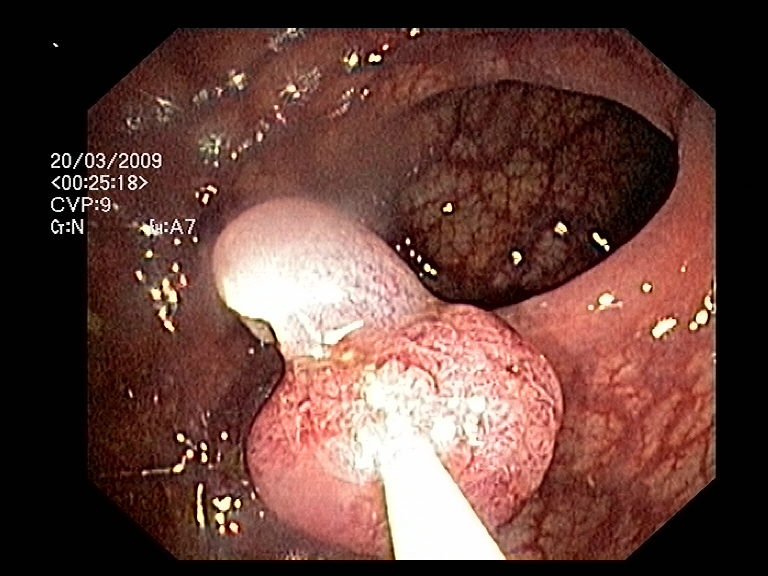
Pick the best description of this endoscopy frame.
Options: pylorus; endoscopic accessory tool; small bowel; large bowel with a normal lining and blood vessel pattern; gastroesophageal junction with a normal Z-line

endoscopic accessory tool